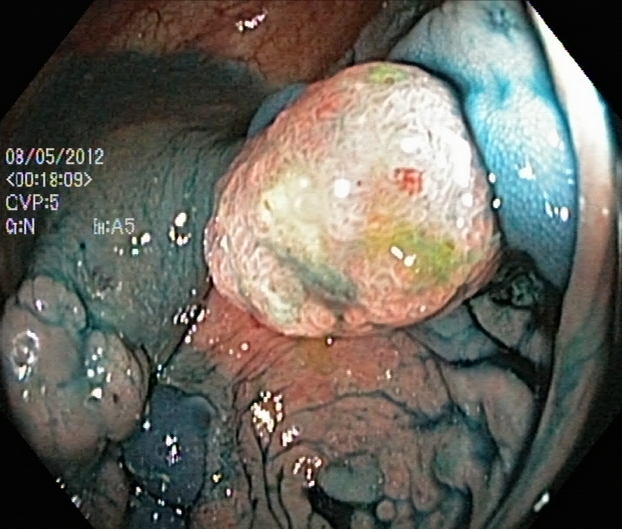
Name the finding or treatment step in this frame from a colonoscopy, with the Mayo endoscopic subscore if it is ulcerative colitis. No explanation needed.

dyed and lifted polyp (pre-resection)